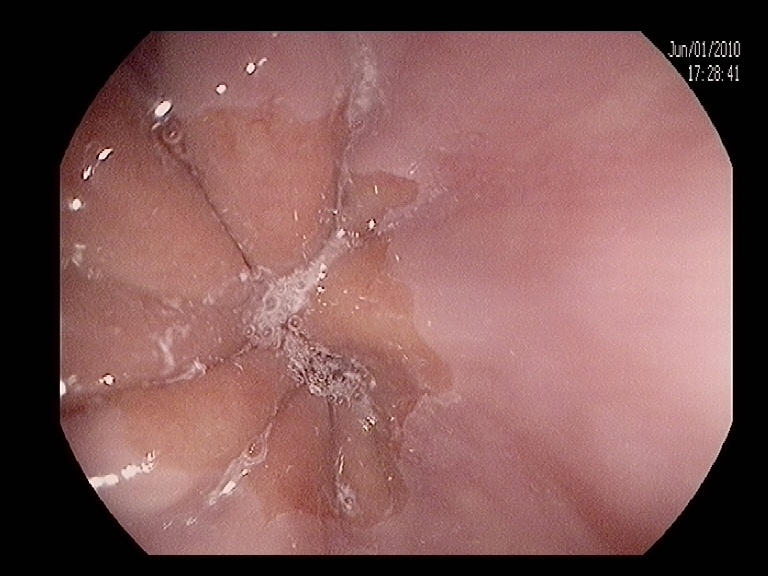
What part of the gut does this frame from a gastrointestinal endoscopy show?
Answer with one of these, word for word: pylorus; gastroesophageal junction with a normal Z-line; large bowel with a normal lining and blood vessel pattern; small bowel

gastroesophageal junction with a normal Z-line